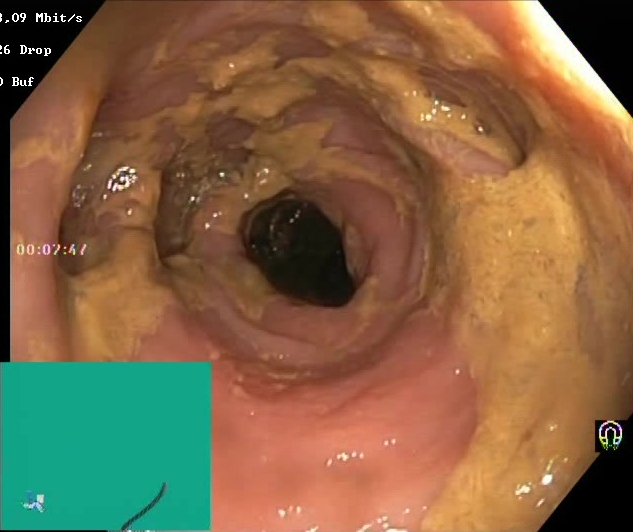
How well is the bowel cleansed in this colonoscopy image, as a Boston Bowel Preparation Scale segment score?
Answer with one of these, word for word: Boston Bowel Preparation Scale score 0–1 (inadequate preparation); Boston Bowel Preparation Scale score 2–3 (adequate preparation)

Boston Bowel Preparation Scale score 0–1 (inadequate preparation)